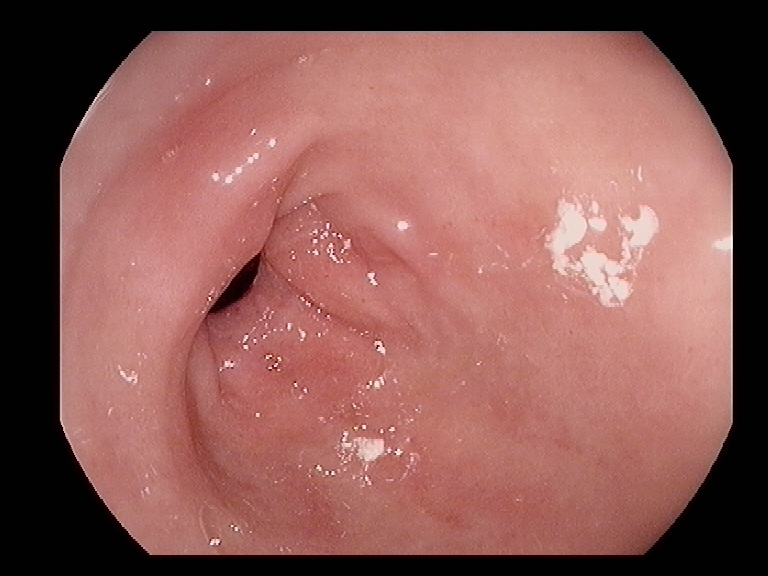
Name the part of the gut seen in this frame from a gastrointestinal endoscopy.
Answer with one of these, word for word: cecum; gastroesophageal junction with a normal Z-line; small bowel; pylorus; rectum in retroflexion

pylorus